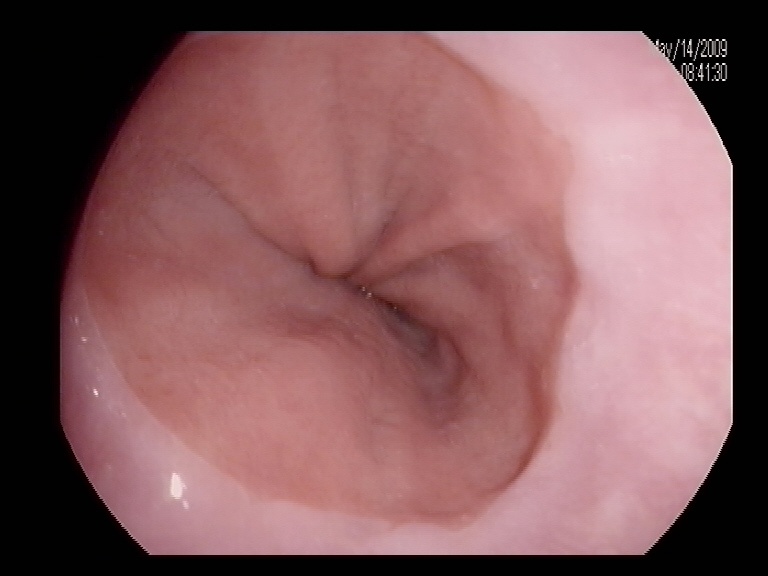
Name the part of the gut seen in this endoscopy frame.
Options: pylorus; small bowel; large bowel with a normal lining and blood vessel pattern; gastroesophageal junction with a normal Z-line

gastroesophageal junction with a normal Z-line